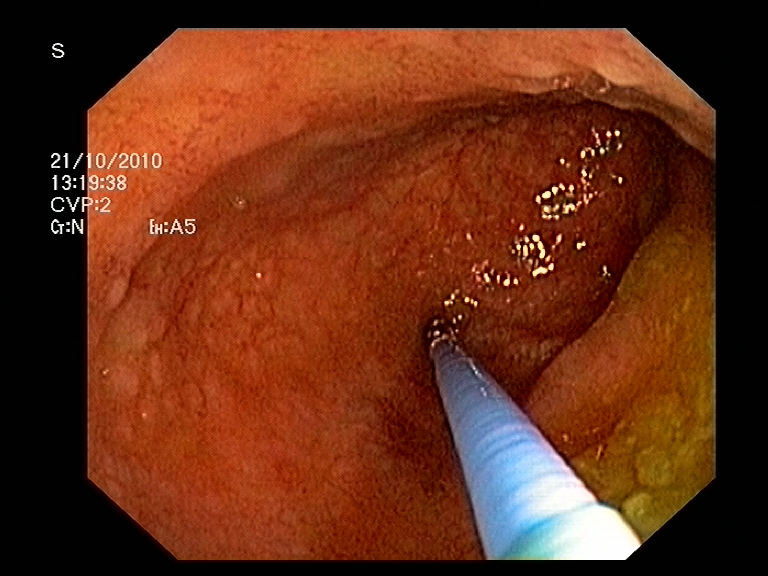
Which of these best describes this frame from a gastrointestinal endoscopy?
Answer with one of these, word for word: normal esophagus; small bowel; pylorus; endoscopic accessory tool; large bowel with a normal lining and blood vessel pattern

endoscopic accessory tool